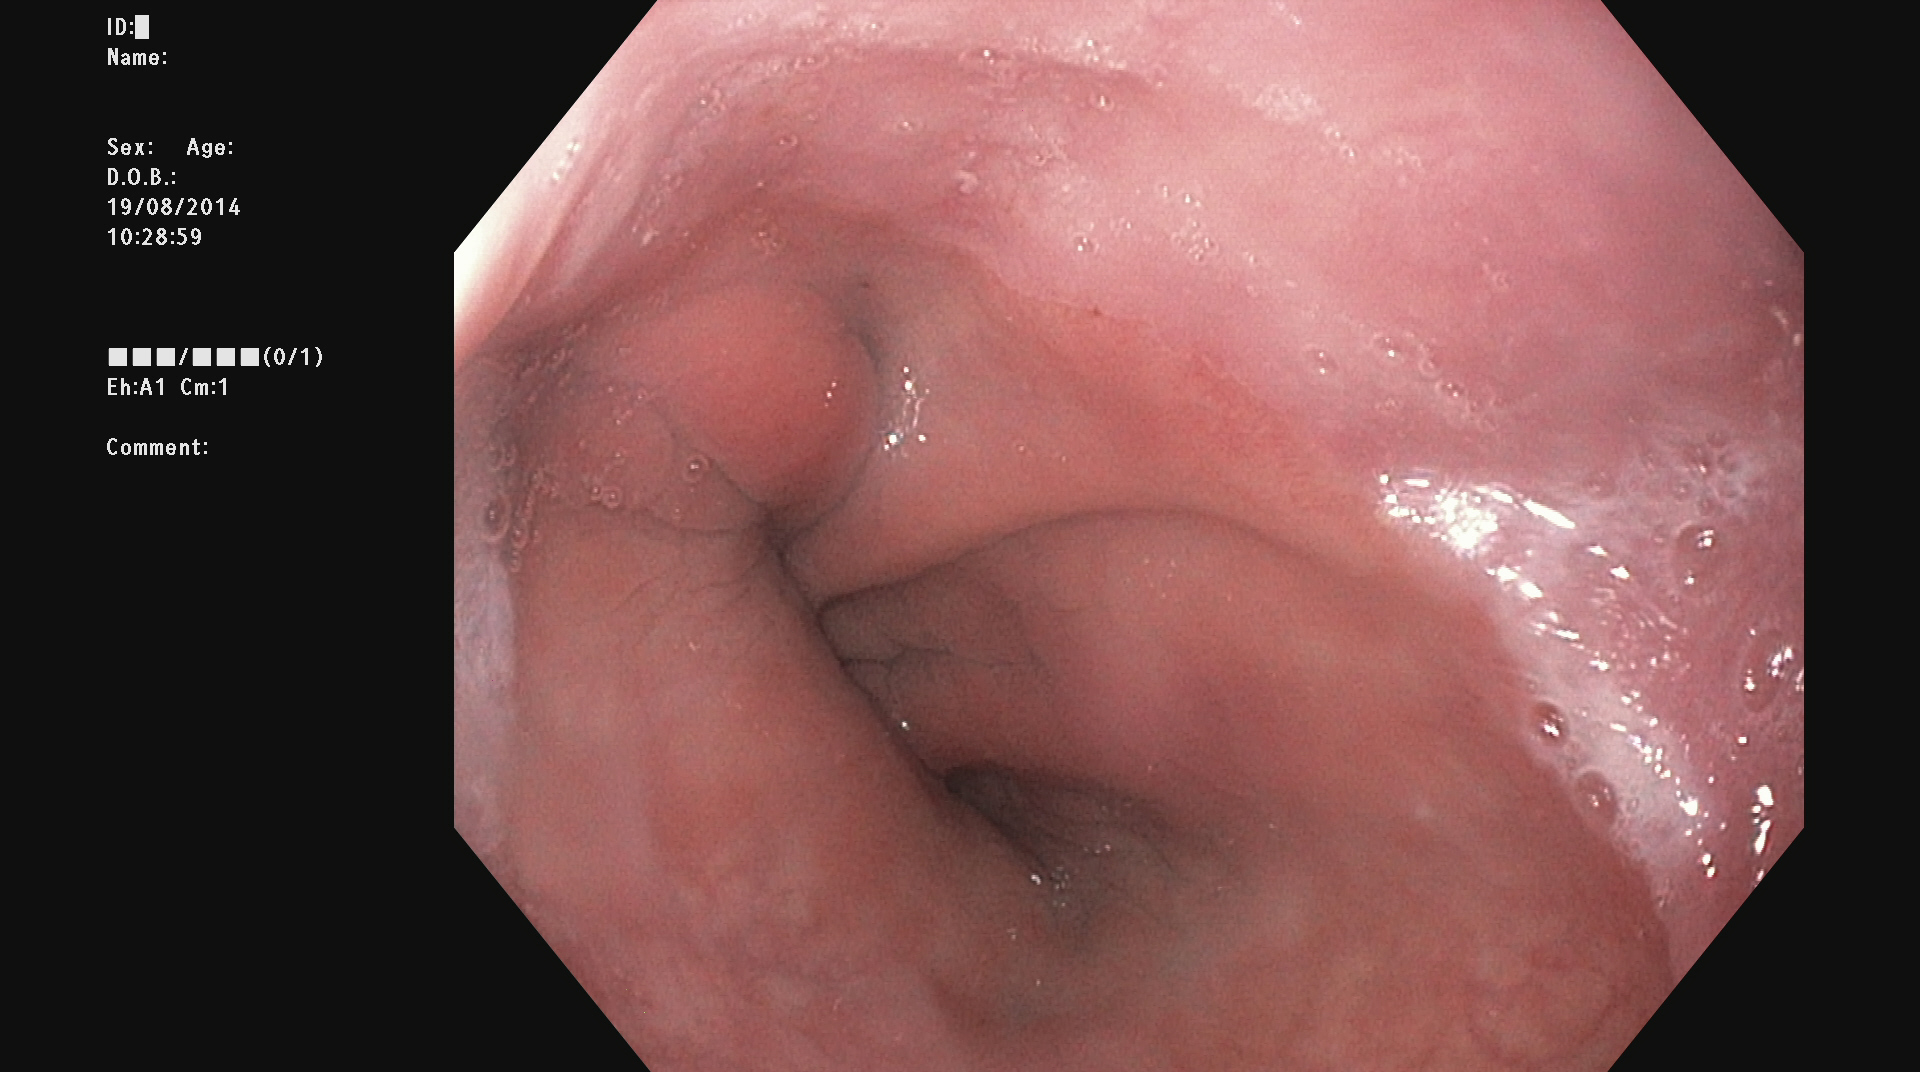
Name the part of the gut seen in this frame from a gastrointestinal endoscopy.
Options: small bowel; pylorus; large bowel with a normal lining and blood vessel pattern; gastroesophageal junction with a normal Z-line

gastroesophageal junction with a normal Z-line